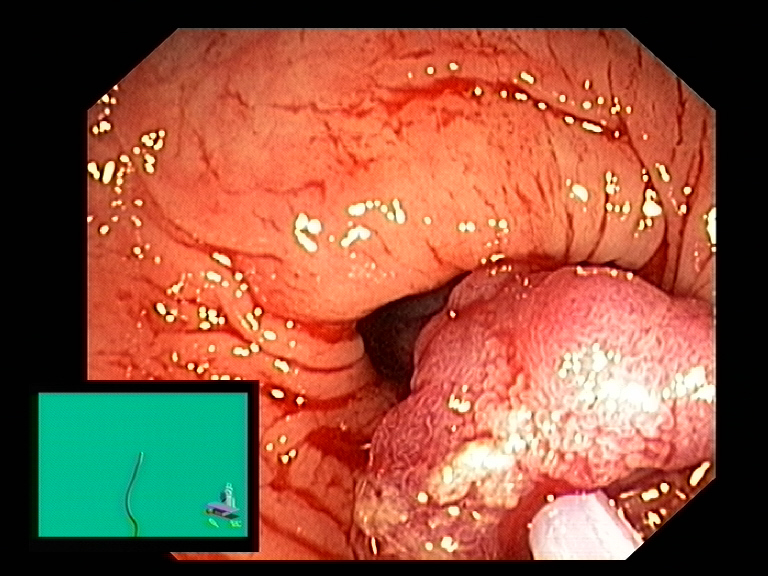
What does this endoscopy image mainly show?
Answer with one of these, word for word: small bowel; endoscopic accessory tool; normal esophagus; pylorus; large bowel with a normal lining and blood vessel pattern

endoscopic accessory tool